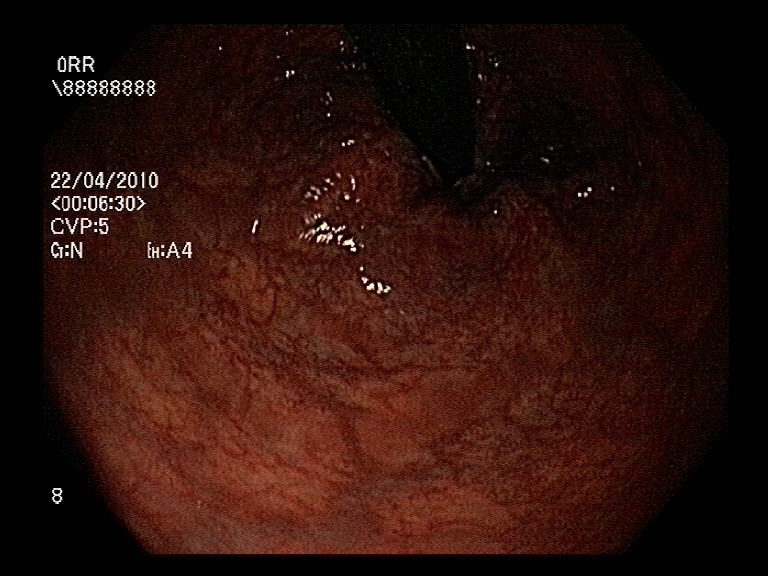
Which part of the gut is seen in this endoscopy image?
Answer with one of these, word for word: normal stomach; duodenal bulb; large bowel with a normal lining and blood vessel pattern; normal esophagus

large bowel with a normal lining and blood vessel pattern